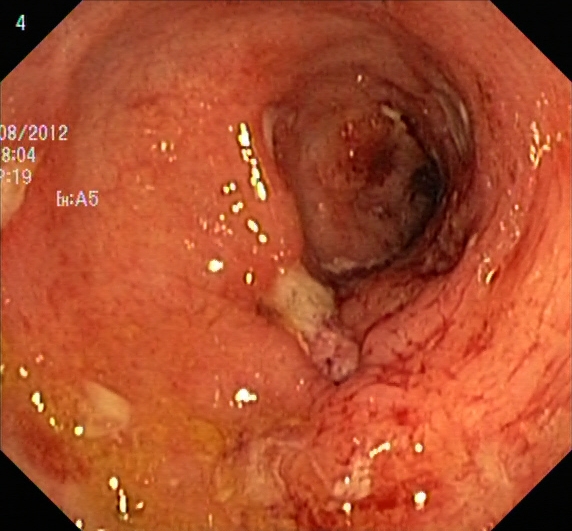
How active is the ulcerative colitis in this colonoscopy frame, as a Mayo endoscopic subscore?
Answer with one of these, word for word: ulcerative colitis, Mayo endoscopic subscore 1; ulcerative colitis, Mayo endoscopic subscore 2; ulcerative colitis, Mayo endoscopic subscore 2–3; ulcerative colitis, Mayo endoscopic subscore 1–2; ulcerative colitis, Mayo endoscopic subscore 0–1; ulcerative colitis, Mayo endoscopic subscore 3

ulcerative colitis, Mayo endoscopic subscore 3